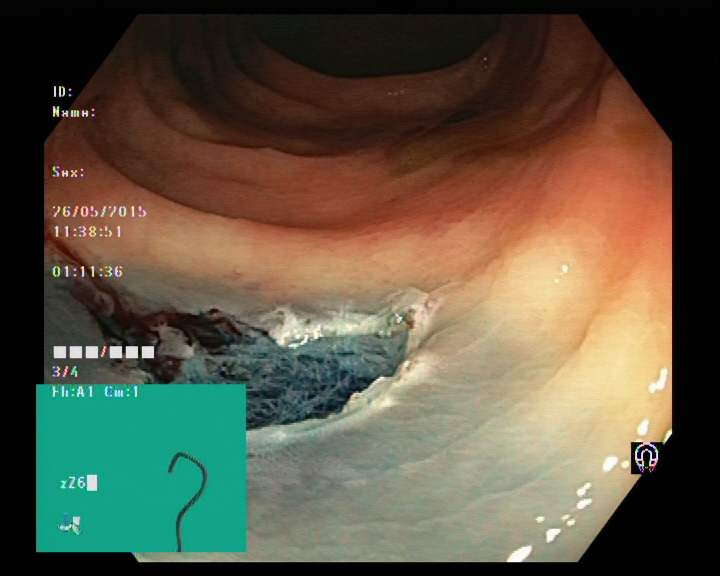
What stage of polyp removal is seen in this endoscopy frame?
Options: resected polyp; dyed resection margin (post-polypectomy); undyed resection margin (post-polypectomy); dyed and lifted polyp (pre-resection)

dyed resection margin (post-polypectomy)